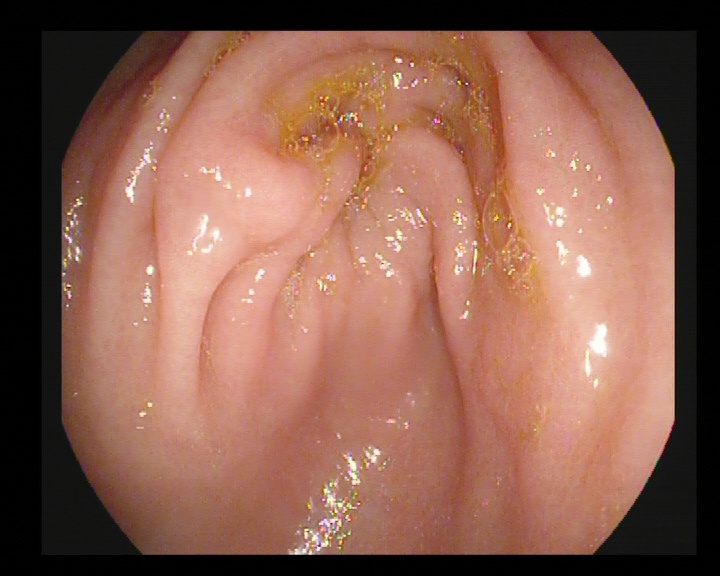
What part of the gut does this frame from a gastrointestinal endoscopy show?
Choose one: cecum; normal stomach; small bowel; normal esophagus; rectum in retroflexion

small bowel